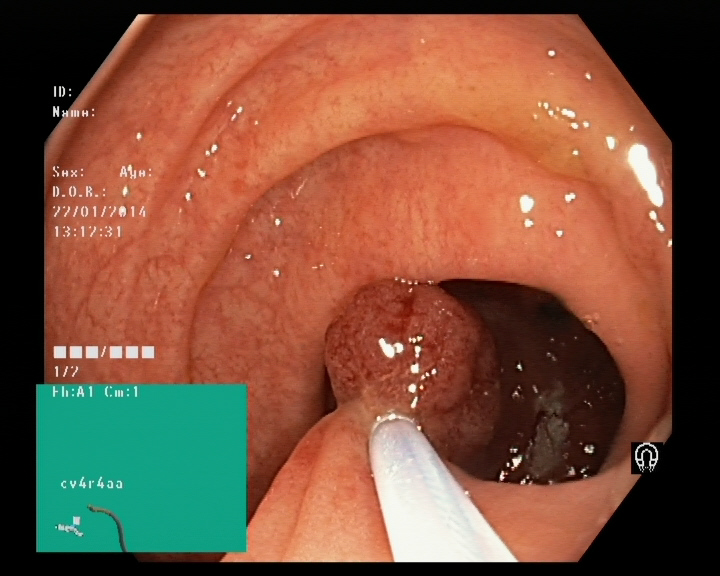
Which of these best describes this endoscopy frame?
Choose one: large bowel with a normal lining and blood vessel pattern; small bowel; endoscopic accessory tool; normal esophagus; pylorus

endoscopic accessory tool